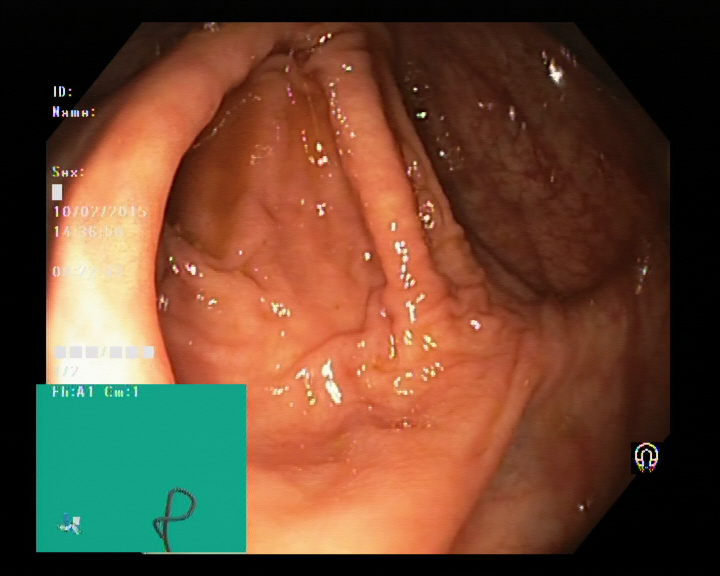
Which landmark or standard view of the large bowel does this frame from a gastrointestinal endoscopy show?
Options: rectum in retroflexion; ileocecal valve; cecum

cecum